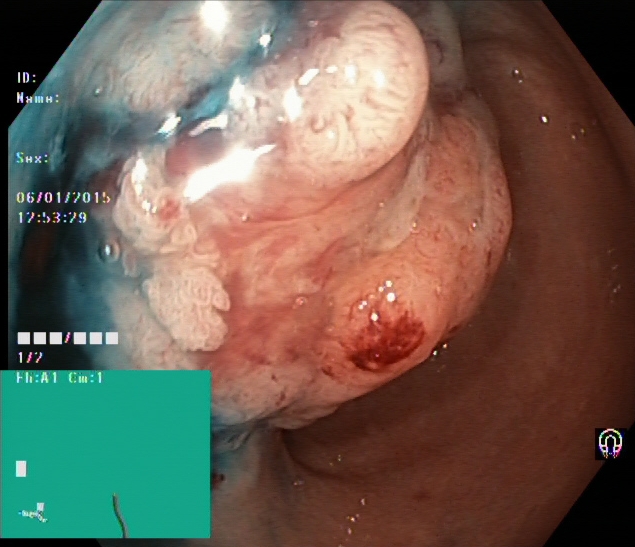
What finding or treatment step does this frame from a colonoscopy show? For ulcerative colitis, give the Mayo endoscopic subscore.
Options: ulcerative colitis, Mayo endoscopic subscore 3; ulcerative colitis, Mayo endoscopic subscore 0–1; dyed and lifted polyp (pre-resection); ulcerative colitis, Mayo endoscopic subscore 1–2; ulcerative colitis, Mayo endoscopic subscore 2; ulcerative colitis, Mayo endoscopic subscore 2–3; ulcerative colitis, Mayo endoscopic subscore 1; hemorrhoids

dyed and lifted polyp (pre-resection)